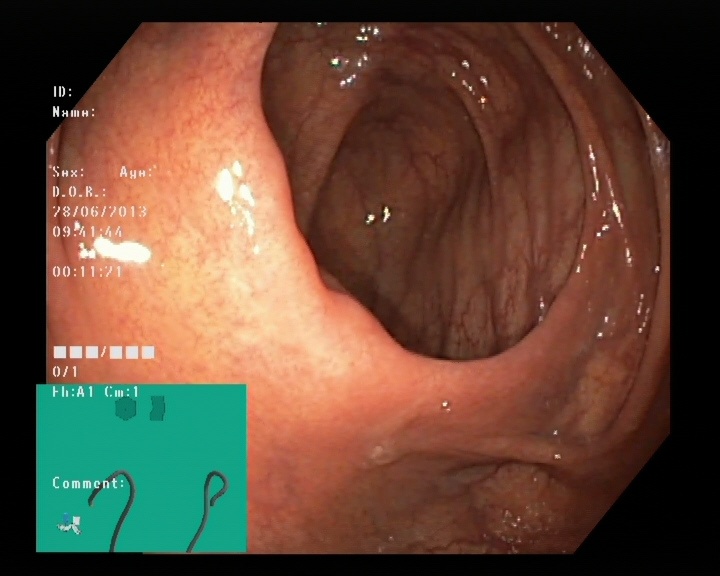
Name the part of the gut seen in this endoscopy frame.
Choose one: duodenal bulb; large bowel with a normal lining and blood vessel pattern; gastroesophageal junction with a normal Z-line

large bowel with a normal lining and blood vessel pattern